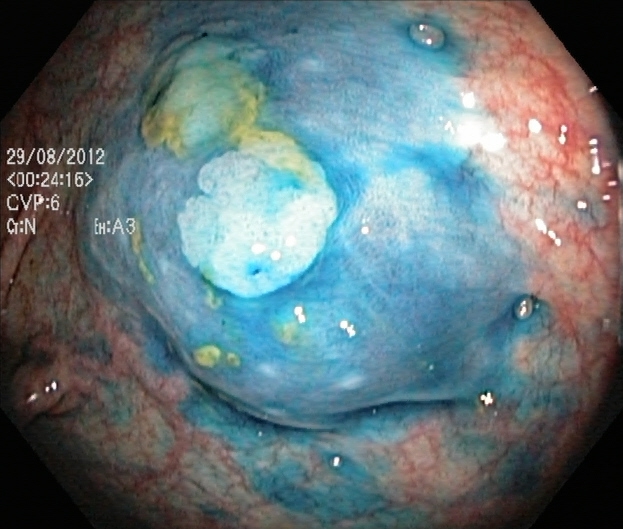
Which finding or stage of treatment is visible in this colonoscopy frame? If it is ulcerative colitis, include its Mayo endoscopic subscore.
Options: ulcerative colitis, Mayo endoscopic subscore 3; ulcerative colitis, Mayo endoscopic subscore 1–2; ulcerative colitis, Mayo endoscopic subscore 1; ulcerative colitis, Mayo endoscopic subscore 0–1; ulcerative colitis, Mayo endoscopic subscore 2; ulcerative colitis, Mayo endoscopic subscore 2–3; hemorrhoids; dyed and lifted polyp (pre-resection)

dyed and lifted polyp (pre-resection)